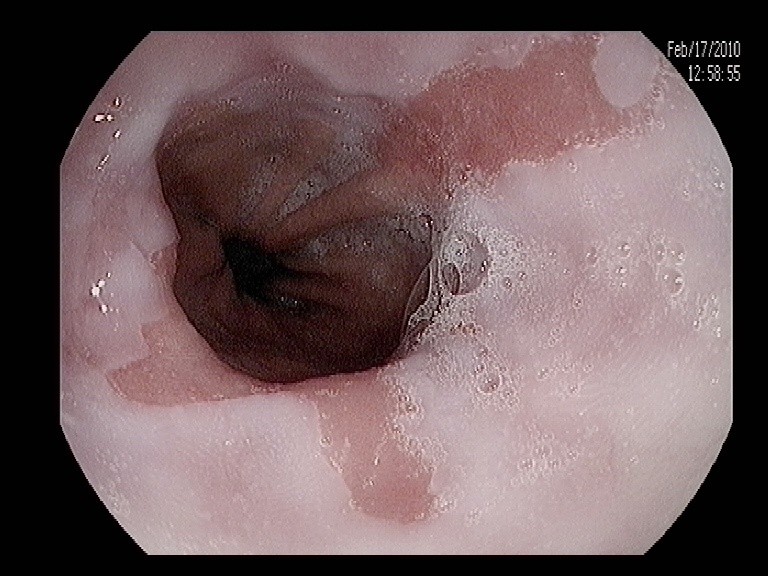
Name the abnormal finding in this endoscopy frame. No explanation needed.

Barrett's esophagus